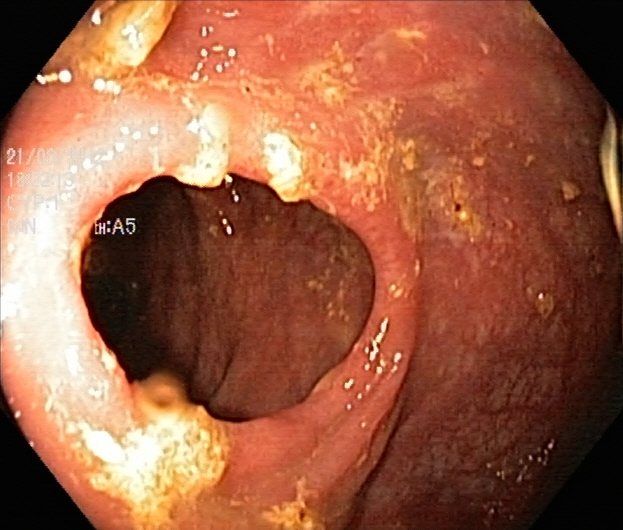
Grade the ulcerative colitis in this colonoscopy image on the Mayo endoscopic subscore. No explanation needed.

ulcerative colitis, Mayo endoscopic subscore 1